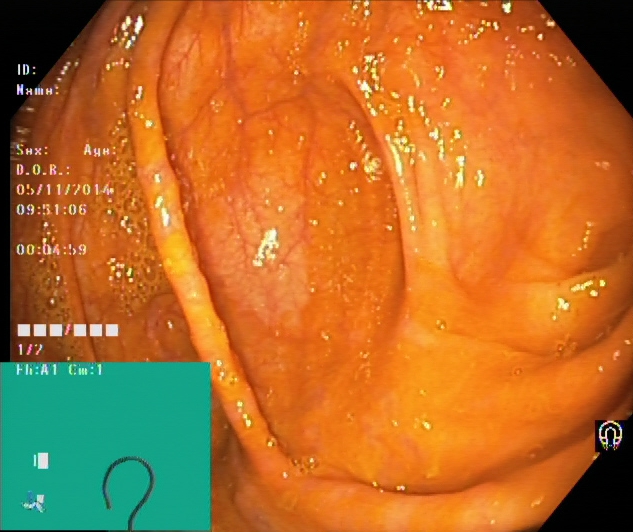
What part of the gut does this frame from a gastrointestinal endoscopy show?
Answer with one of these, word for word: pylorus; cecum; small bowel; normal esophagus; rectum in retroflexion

cecum